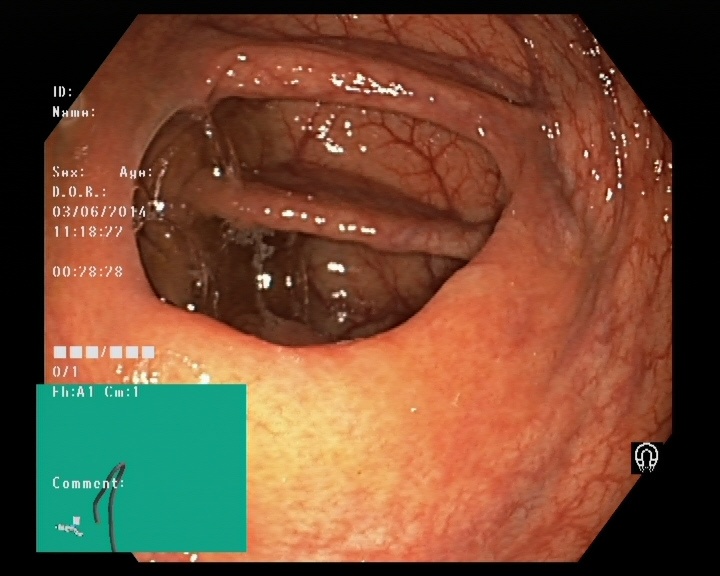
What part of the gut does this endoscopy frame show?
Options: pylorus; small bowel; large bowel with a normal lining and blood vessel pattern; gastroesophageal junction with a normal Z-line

large bowel with a normal lining and blood vessel pattern